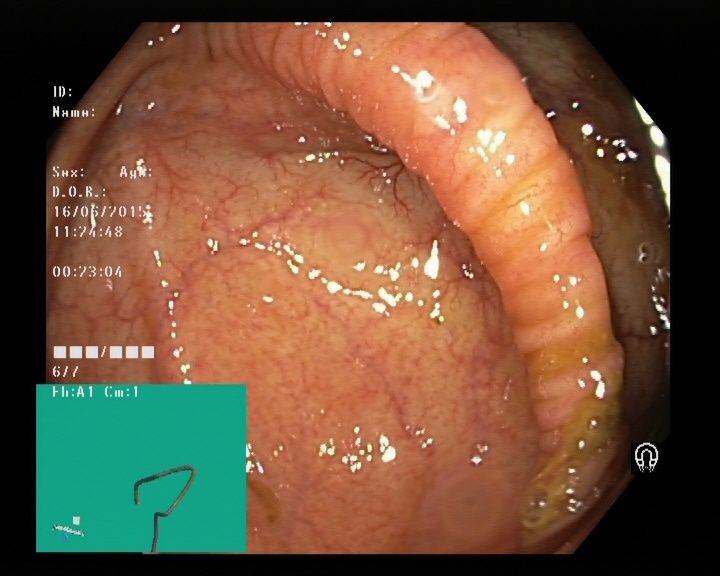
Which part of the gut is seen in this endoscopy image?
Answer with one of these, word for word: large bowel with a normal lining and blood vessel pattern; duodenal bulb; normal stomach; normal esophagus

large bowel with a normal lining and blood vessel pattern